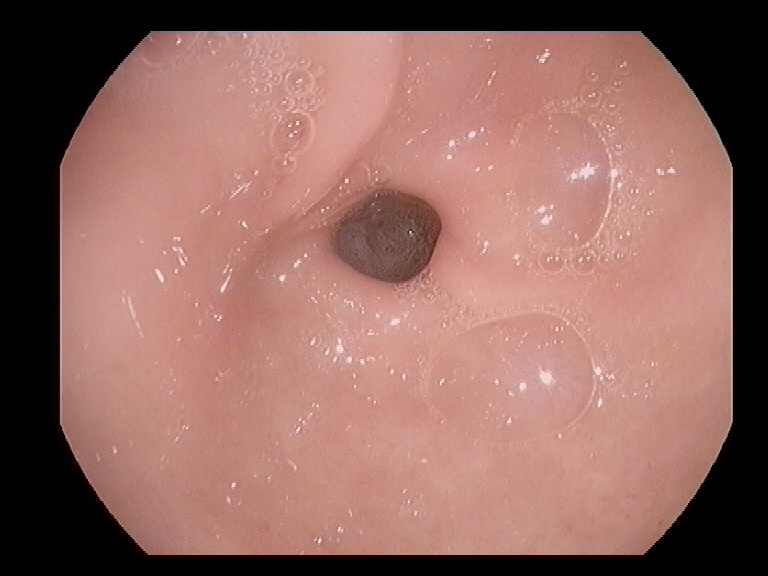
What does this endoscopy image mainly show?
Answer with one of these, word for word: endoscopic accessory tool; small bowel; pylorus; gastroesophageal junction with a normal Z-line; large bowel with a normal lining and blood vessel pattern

pylorus